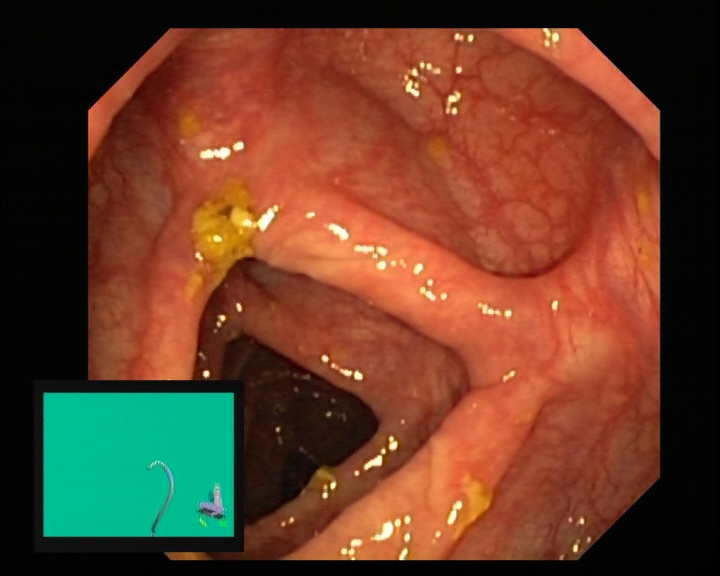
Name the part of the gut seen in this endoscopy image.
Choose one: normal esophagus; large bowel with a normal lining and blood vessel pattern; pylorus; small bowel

large bowel with a normal lining and blood vessel pattern